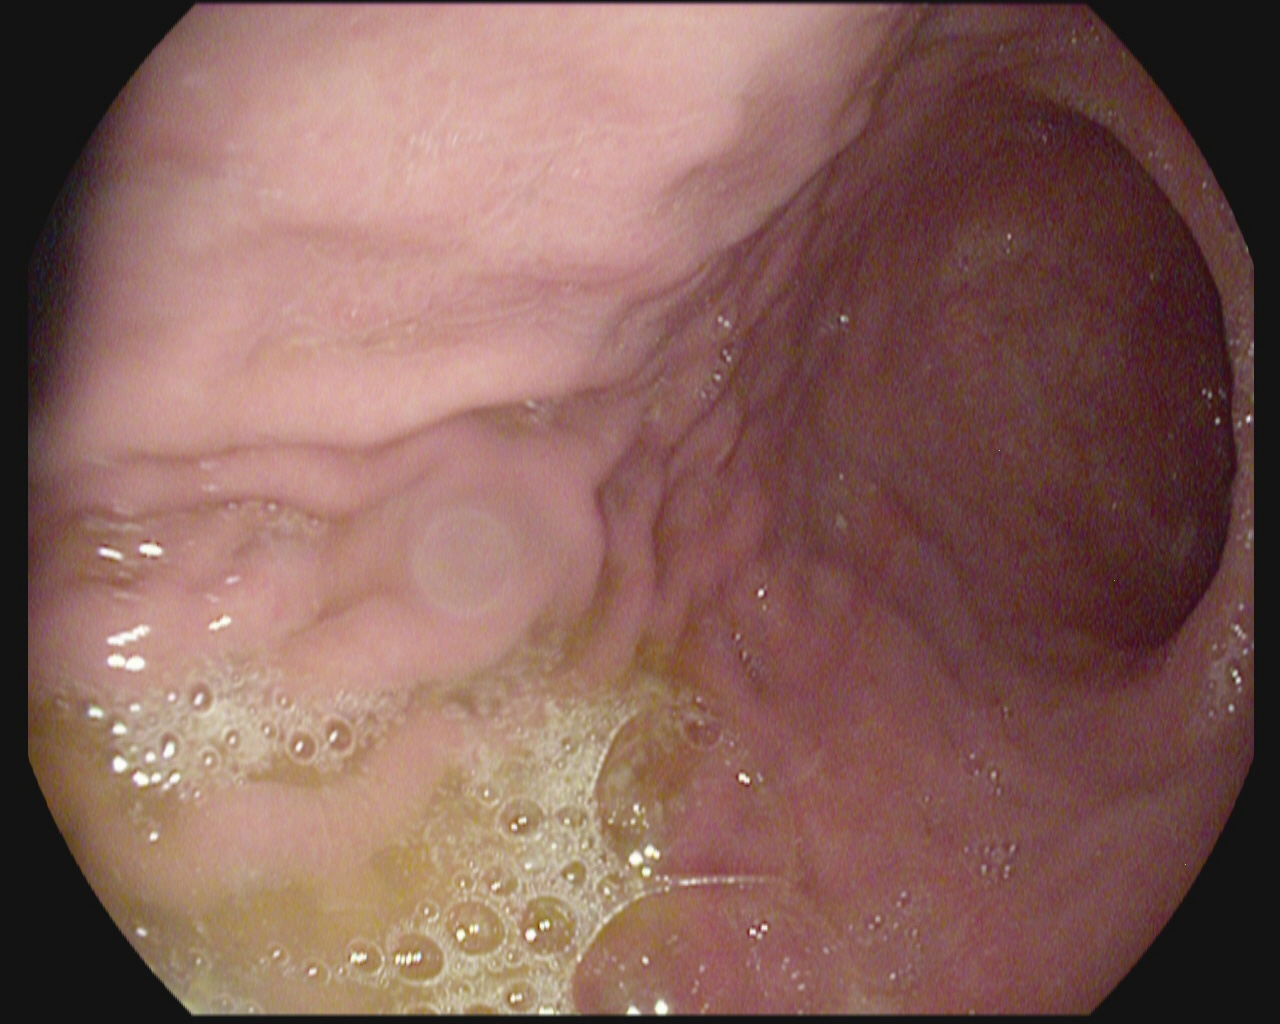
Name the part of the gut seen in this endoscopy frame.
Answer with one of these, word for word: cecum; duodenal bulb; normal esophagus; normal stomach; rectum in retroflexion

normal stomach